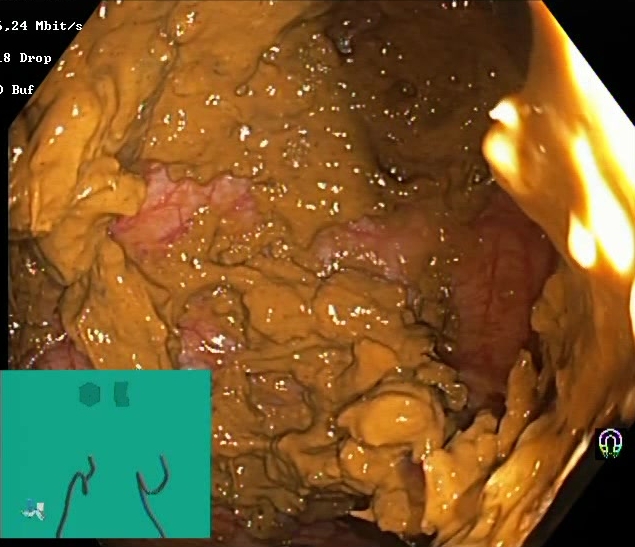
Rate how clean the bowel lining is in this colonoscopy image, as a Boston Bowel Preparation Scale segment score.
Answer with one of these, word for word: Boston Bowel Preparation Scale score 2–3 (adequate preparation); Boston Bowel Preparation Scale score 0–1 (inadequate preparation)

Boston Bowel Preparation Scale score 0–1 (inadequate preparation)